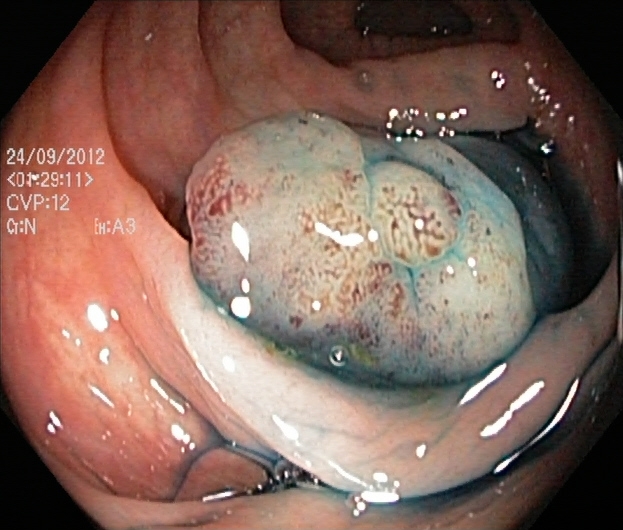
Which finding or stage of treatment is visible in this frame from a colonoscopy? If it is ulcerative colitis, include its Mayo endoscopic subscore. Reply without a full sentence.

dyed and lifted polyp (pre-resection)